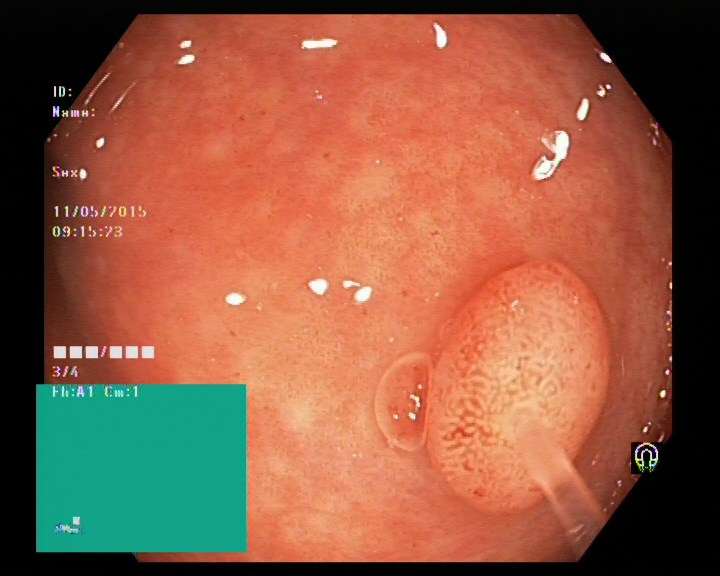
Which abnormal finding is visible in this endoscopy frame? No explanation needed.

colon polyp